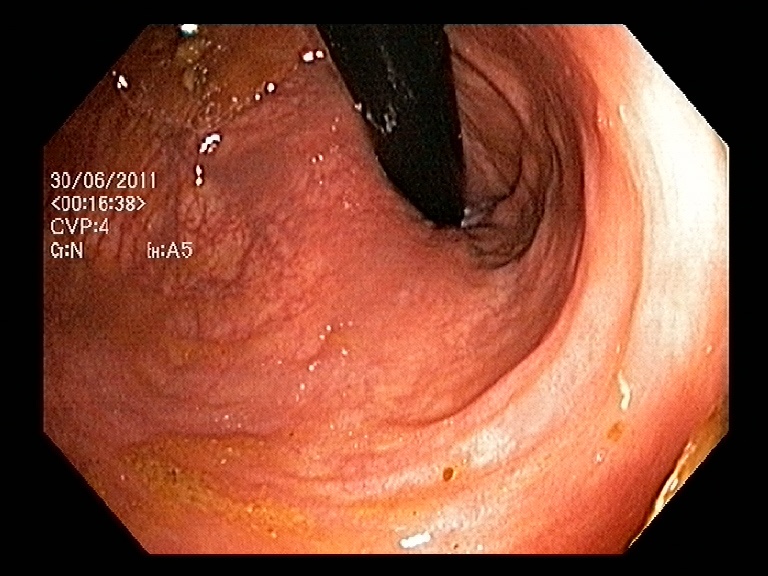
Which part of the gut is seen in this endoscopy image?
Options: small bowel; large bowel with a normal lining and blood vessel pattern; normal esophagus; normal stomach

normal stomach